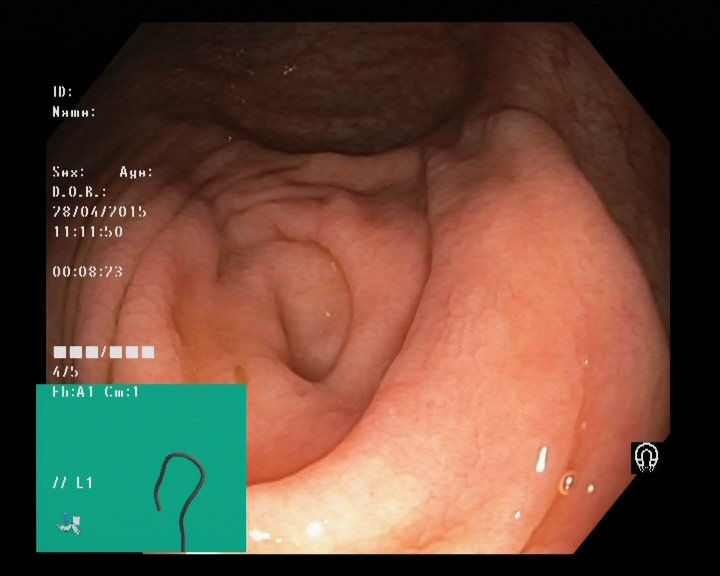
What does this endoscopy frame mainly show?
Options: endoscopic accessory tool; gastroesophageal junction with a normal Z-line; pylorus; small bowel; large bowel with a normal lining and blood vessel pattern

large bowel with a normal lining and blood vessel pattern